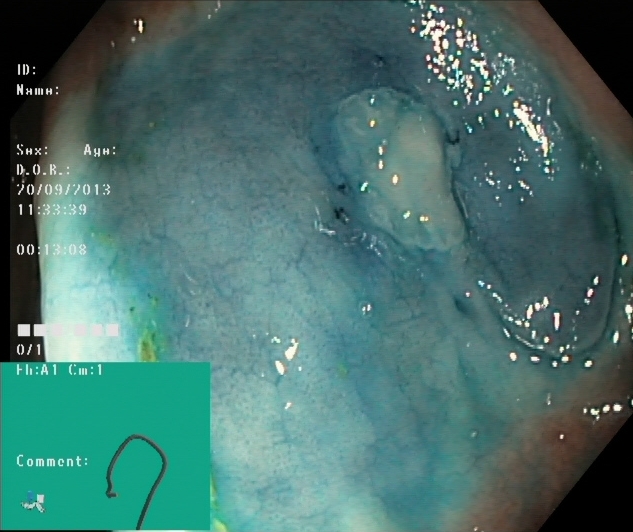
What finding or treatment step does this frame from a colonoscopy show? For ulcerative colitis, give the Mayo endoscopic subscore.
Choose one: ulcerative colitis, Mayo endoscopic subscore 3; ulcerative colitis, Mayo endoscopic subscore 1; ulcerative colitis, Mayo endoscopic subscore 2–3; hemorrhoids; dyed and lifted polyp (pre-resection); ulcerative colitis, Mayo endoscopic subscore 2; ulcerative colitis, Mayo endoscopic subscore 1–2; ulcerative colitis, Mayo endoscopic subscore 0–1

dyed and lifted polyp (pre-resection)